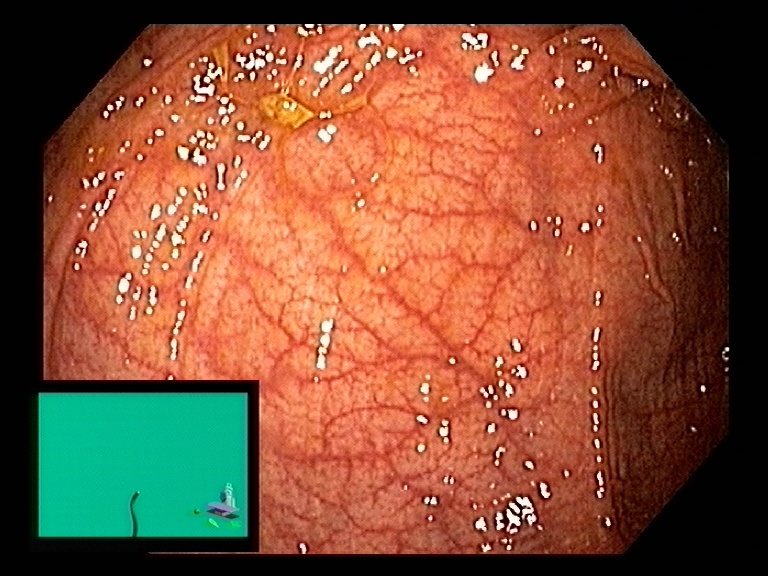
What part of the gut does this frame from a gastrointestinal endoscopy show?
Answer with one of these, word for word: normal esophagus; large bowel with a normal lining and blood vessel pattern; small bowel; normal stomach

large bowel with a normal lining and blood vessel pattern